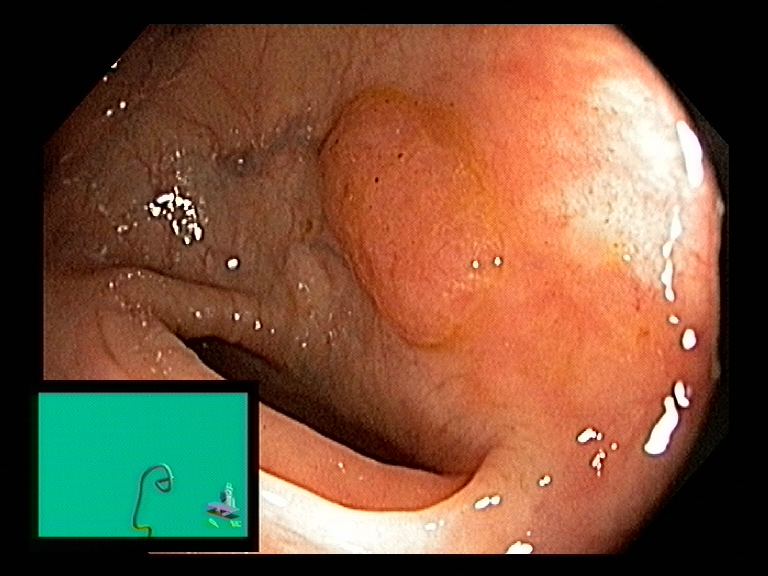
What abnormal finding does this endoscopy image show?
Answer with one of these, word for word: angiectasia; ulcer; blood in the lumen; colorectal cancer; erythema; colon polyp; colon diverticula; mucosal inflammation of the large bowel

colon polyp